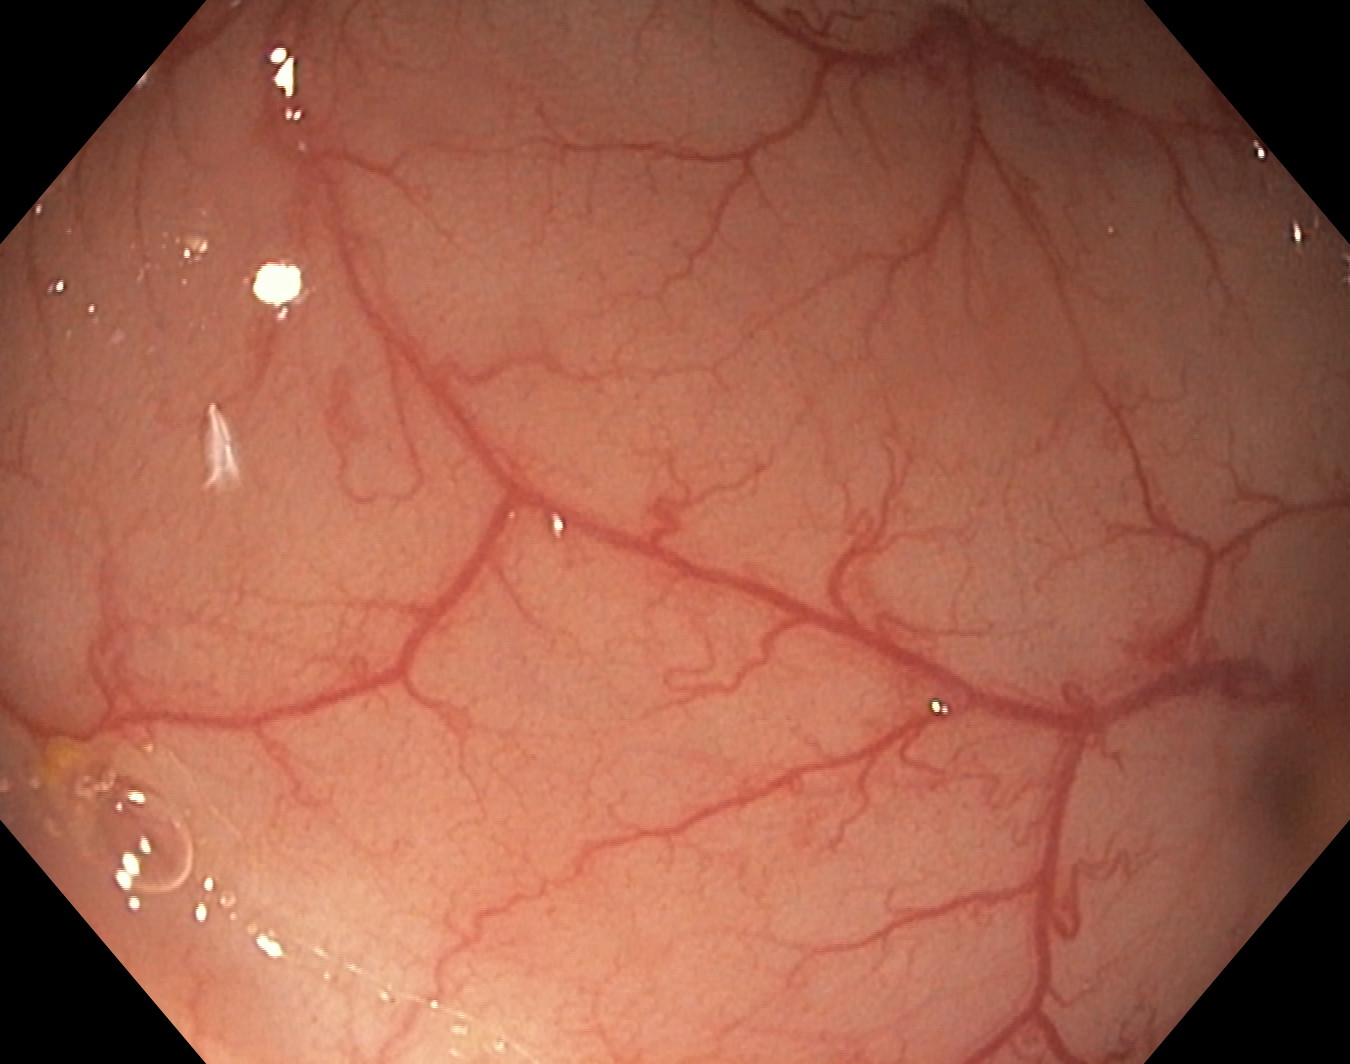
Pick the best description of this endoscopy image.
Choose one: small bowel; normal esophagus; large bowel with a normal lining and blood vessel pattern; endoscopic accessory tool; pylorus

large bowel with a normal lining and blood vessel pattern